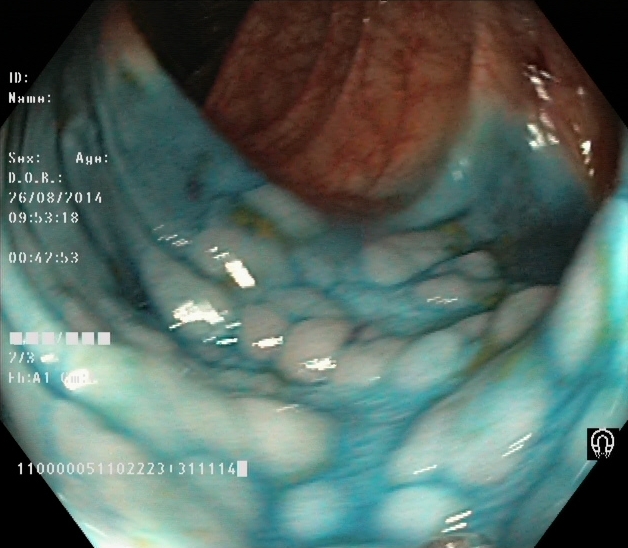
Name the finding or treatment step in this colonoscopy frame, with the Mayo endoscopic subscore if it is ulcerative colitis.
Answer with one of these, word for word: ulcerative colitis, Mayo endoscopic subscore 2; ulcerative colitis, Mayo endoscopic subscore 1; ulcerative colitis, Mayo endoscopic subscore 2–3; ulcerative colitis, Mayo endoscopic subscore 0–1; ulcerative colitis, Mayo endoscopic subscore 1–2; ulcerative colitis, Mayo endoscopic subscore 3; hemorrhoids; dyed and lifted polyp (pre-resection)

dyed and lifted polyp (pre-resection)